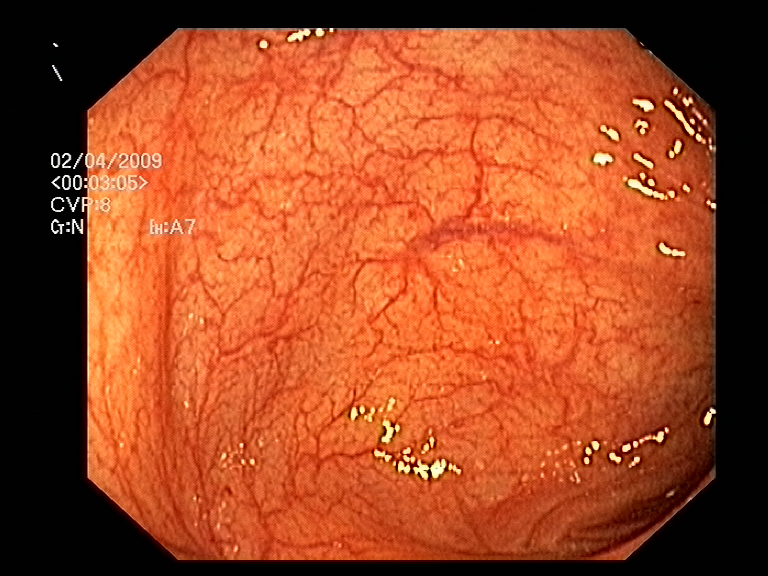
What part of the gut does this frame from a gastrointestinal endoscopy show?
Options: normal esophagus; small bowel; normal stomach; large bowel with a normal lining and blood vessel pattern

large bowel with a normal lining and blood vessel pattern